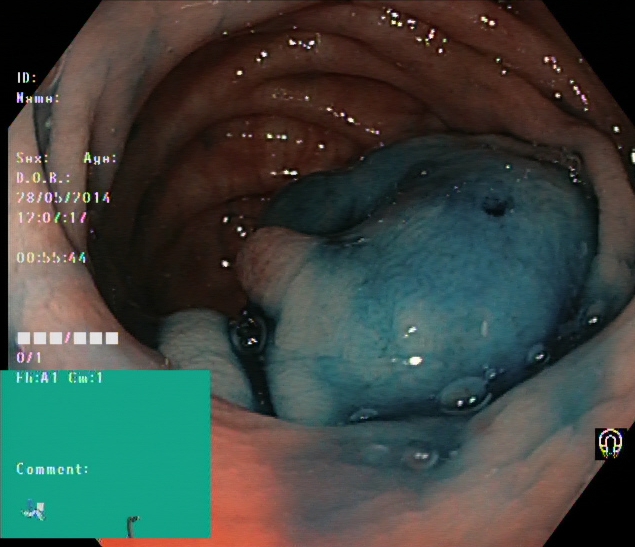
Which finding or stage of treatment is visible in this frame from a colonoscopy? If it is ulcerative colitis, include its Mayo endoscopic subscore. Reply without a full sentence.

dyed and lifted polyp (pre-resection)